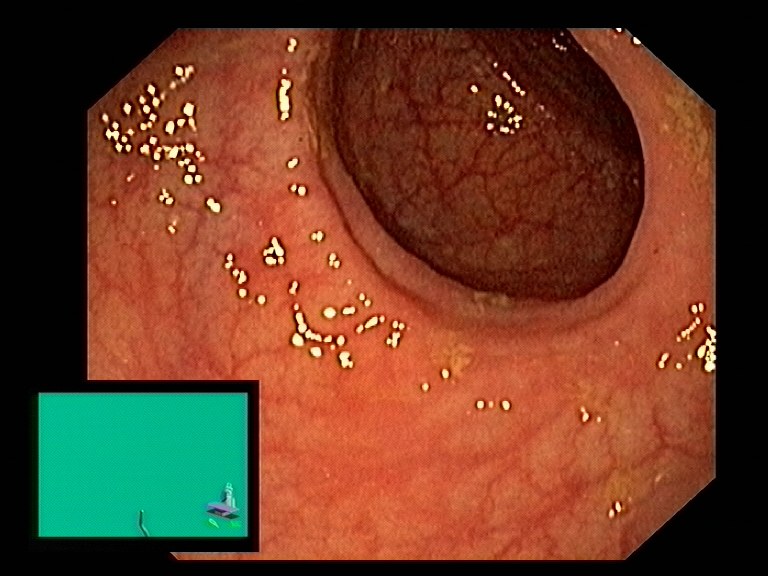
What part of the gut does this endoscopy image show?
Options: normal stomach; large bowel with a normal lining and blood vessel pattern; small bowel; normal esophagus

large bowel with a normal lining and blood vessel pattern